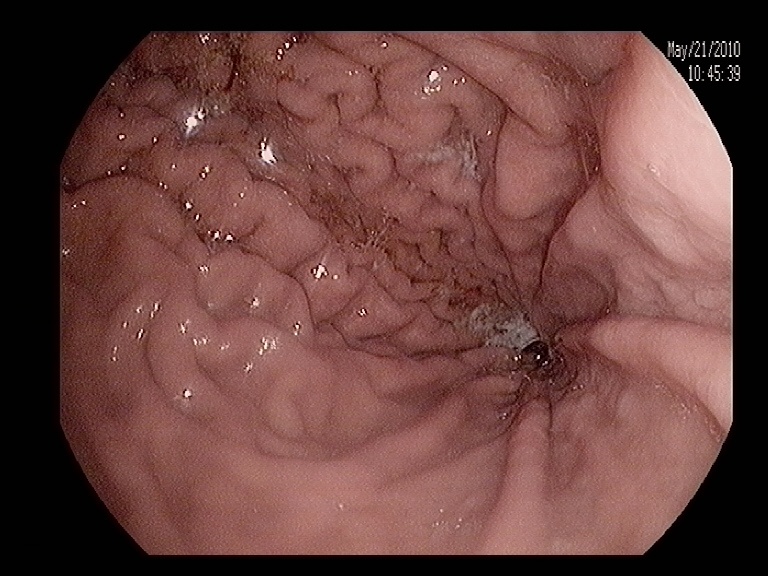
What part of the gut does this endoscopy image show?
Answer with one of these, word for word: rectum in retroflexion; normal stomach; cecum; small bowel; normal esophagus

normal stomach